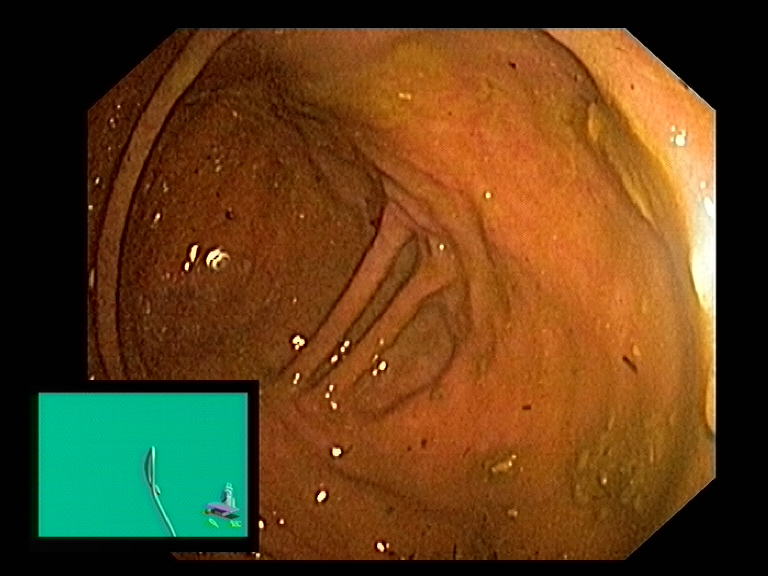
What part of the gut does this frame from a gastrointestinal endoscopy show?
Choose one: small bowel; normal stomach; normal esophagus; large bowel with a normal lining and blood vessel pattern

large bowel with a normal lining and blood vessel pattern